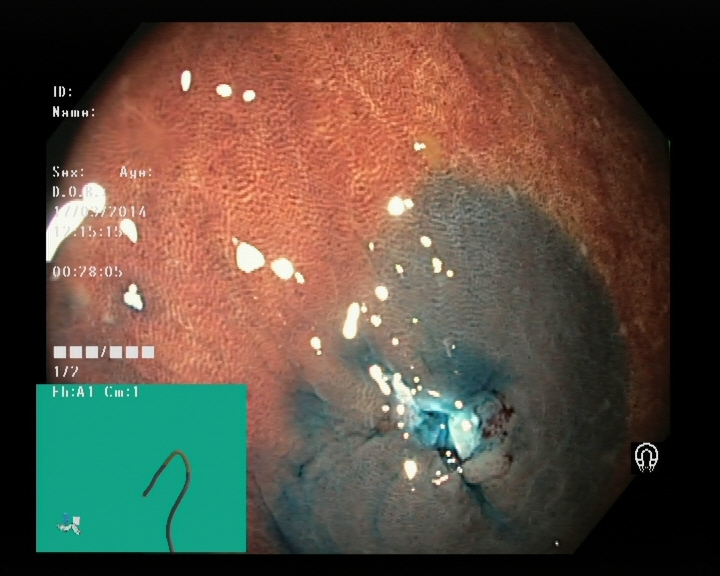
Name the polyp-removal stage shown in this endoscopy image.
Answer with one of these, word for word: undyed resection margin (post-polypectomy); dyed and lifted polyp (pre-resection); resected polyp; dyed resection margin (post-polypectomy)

dyed resection margin (post-polypectomy)